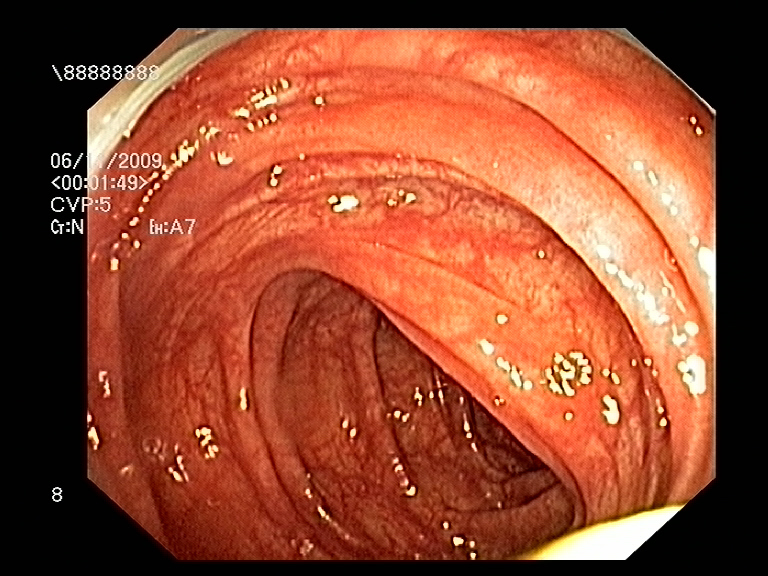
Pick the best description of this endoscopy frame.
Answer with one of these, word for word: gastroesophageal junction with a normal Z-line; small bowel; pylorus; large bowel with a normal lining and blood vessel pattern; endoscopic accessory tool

large bowel with a normal lining and blood vessel pattern